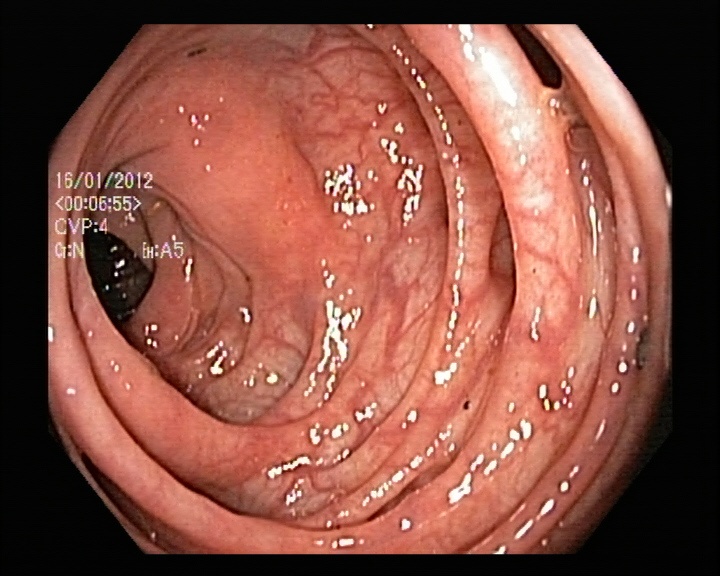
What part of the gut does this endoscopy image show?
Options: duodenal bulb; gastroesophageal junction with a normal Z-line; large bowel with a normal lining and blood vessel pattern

large bowel with a normal lining and blood vessel pattern